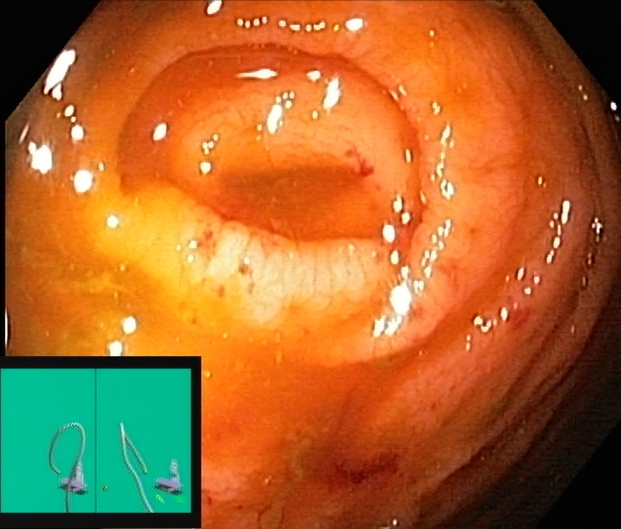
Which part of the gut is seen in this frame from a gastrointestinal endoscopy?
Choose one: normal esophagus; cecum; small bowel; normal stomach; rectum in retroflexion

cecum